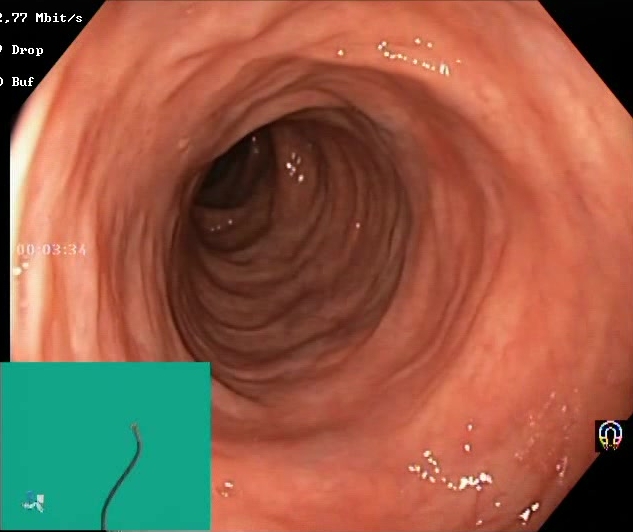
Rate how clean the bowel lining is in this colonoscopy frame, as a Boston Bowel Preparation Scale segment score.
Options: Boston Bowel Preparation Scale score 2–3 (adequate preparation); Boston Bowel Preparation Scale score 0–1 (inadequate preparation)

Boston Bowel Preparation Scale score 2–3 (adequate preparation)